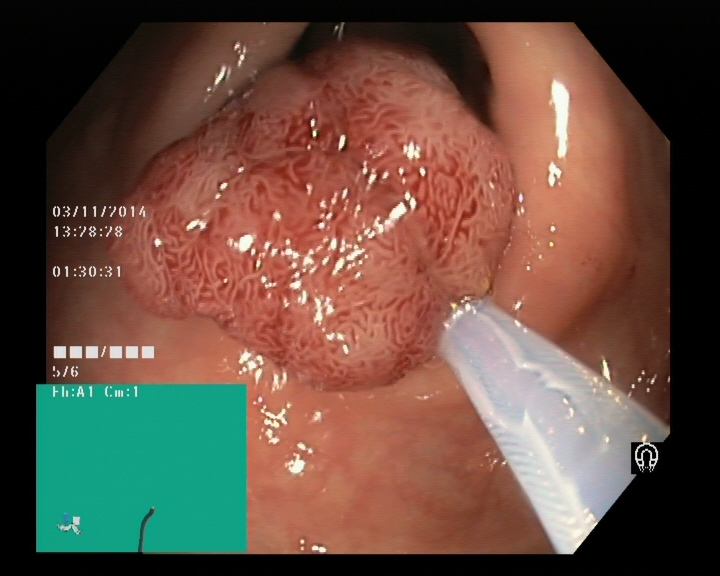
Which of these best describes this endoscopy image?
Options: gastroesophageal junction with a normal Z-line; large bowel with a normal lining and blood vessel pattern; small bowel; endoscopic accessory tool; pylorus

endoscopic accessory tool